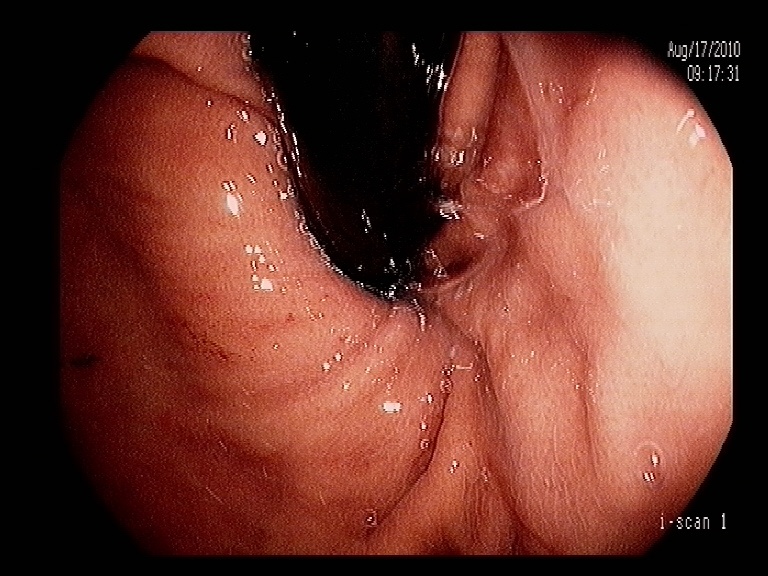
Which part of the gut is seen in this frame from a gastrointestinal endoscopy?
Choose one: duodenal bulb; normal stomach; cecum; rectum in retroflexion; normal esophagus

normal stomach